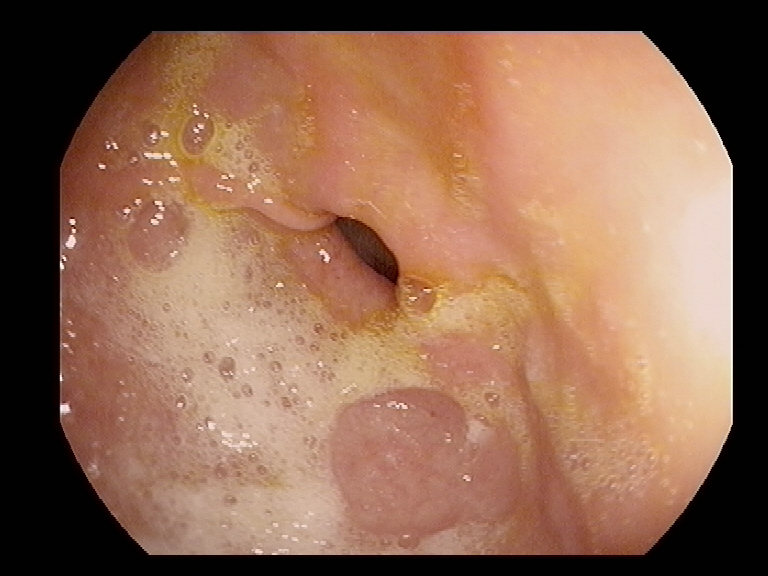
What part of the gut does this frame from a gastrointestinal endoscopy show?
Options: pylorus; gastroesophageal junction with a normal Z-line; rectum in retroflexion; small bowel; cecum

pylorus